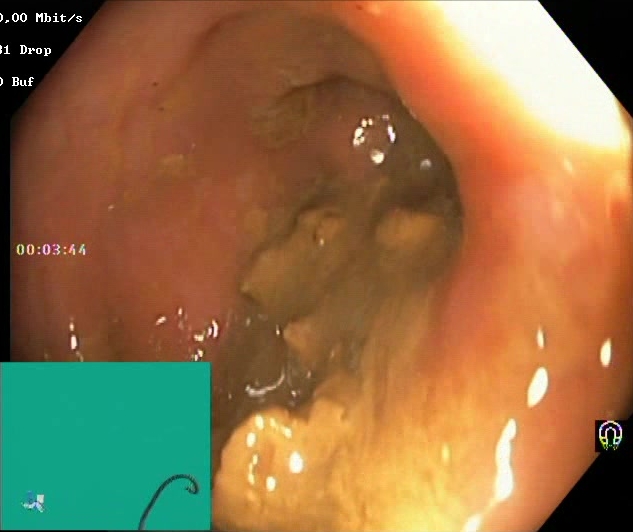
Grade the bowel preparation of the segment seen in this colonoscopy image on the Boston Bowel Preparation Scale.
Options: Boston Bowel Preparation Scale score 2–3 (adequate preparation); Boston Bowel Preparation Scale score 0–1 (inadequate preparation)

Boston Bowel Preparation Scale score 0–1 (inadequate preparation)